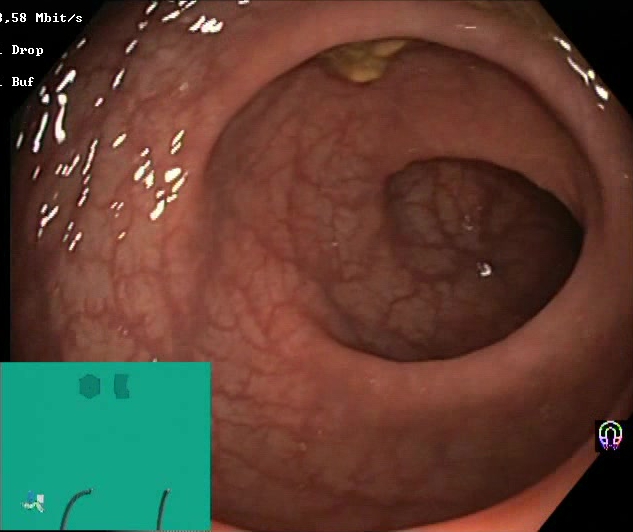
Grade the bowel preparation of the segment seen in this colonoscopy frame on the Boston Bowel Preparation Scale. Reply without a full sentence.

Boston Bowel Preparation Scale score 2–3 (adequate preparation)